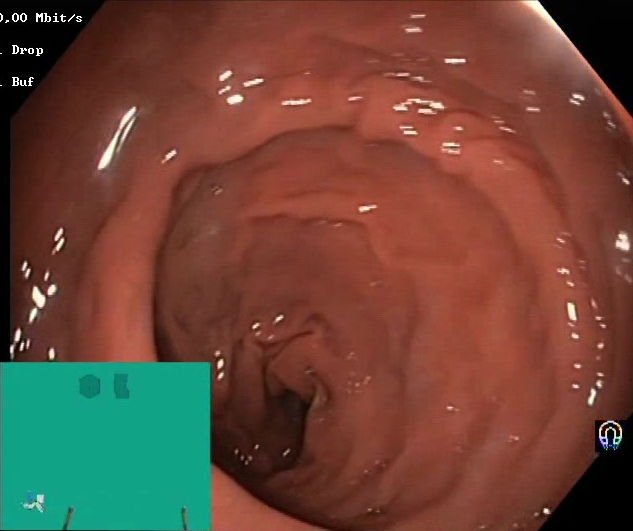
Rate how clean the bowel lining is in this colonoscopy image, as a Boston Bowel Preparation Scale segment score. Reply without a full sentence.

Boston Bowel Preparation Scale score 2–3 (adequate preparation)